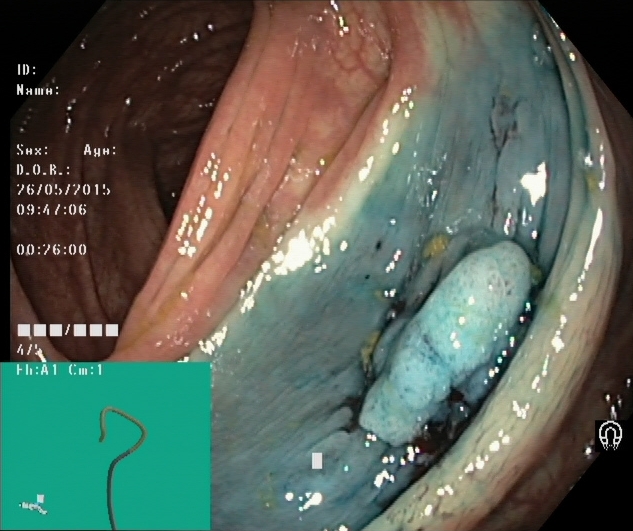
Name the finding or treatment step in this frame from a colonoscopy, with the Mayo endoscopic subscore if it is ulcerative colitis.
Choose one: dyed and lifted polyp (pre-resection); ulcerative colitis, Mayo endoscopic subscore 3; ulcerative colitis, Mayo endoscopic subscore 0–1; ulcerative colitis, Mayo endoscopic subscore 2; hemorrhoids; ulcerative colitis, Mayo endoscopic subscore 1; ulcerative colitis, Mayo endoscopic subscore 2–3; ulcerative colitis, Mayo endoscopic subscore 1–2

dyed and lifted polyp (pre-resection)